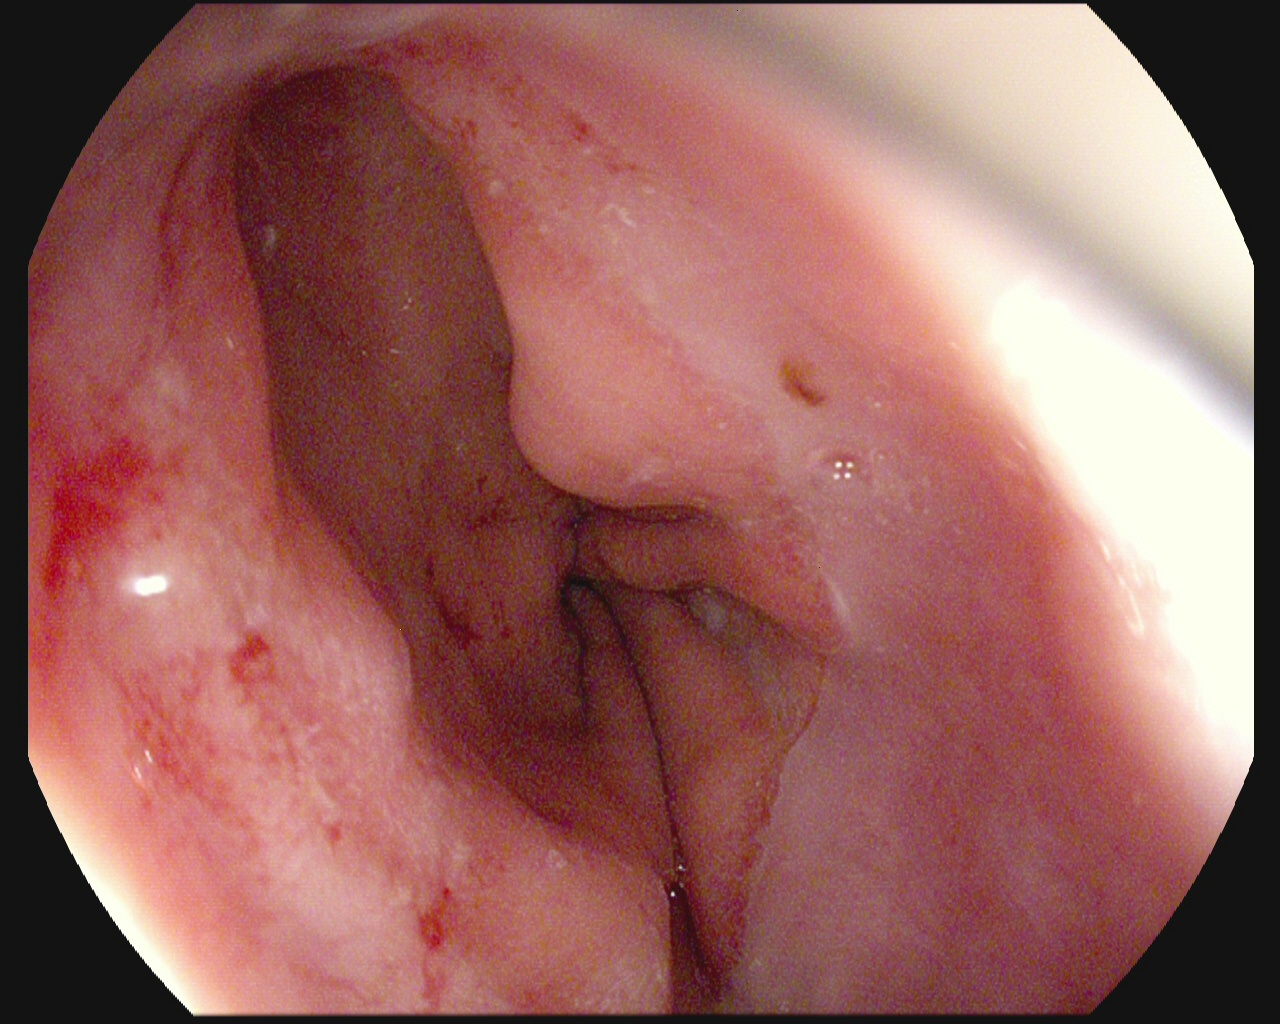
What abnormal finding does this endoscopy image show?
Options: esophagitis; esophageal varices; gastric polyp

esophagitis